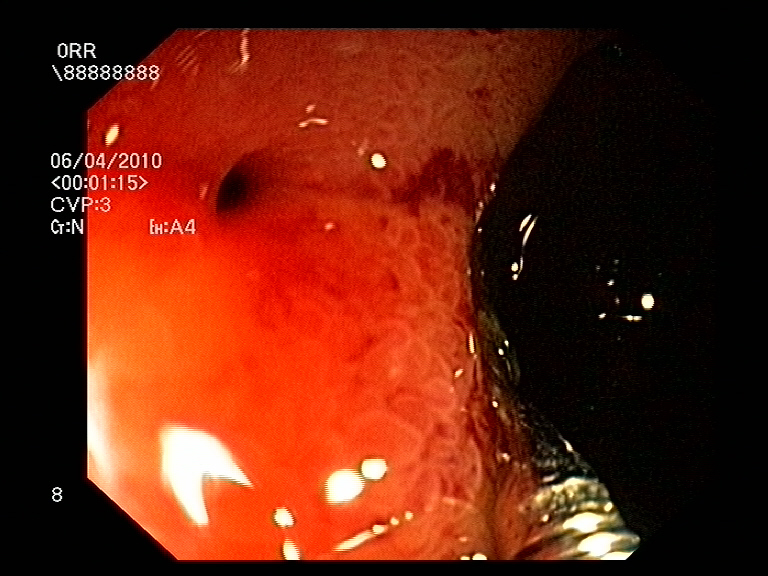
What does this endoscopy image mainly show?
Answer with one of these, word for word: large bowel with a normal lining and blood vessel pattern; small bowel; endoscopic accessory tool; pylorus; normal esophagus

endoscopic accessory tool